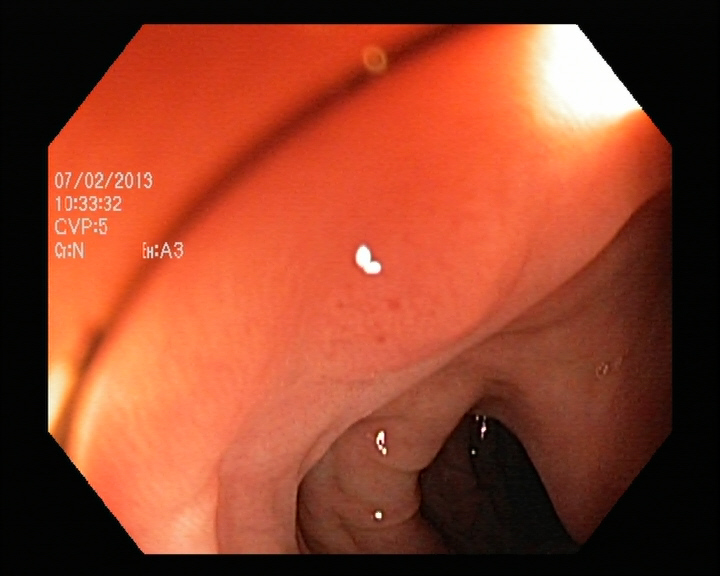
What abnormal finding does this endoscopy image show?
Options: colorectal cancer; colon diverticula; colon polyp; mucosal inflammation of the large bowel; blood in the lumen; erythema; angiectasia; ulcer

colon polyp